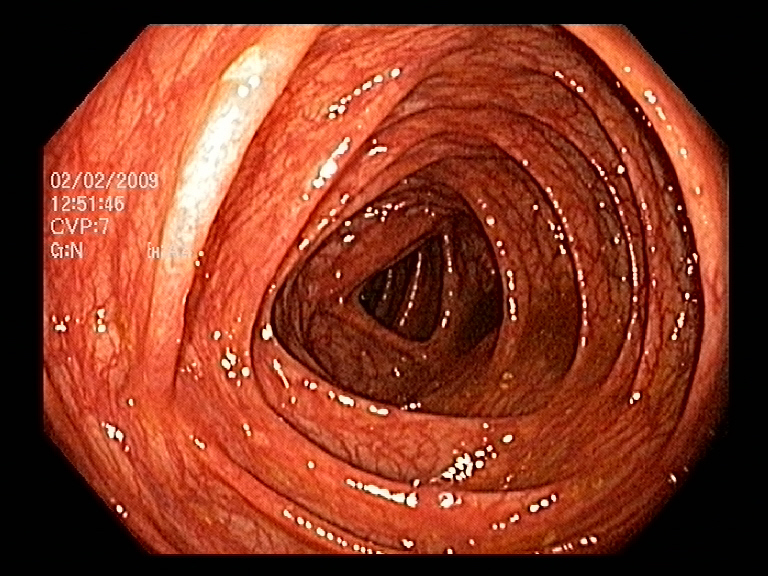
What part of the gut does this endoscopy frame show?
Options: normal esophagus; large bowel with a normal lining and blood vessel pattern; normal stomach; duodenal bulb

large bowel with a normal lining and blood vessel pattern